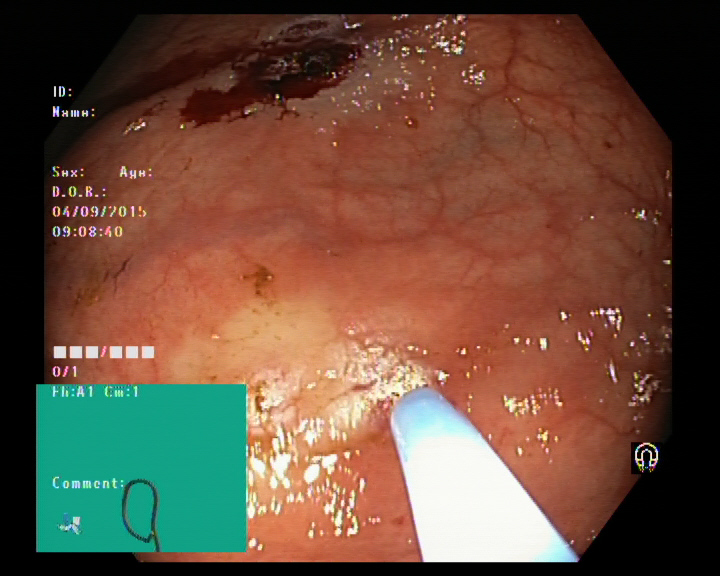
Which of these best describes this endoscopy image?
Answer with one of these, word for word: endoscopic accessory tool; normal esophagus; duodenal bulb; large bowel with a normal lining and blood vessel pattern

endoscopic accessory tool